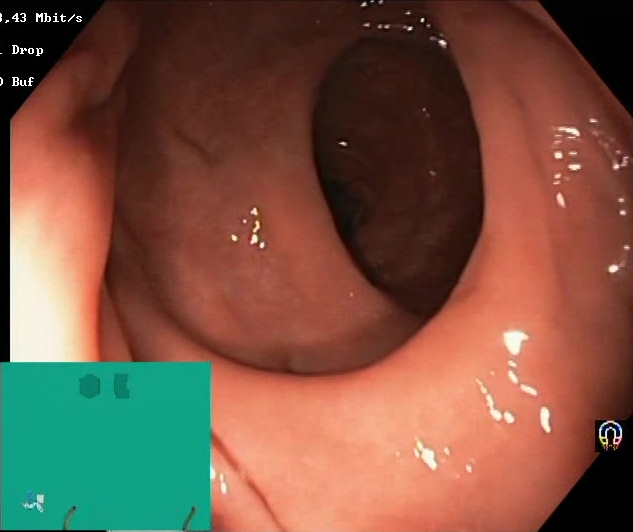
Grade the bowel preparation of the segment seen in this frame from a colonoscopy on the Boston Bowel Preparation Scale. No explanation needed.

Boston Bowel Preparation Scale score 2–3 (adequate preparation)